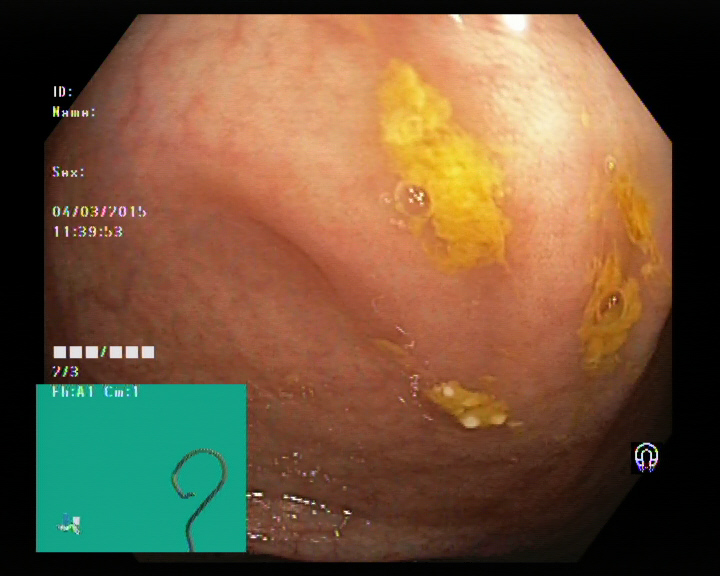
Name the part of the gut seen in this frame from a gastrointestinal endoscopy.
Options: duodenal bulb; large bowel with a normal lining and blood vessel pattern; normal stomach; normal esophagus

large bowel with a normal lining and blood vessel pattern